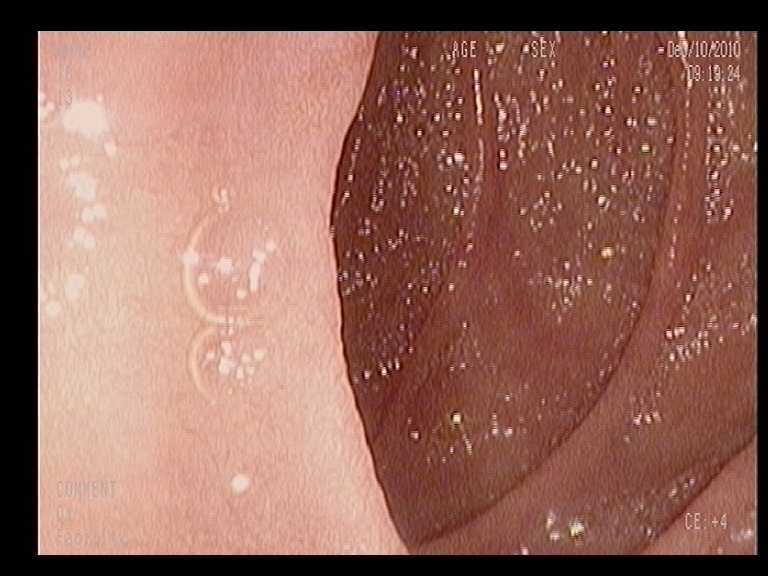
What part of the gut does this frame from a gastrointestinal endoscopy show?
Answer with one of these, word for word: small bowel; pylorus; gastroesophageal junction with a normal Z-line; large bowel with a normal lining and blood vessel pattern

small bowel